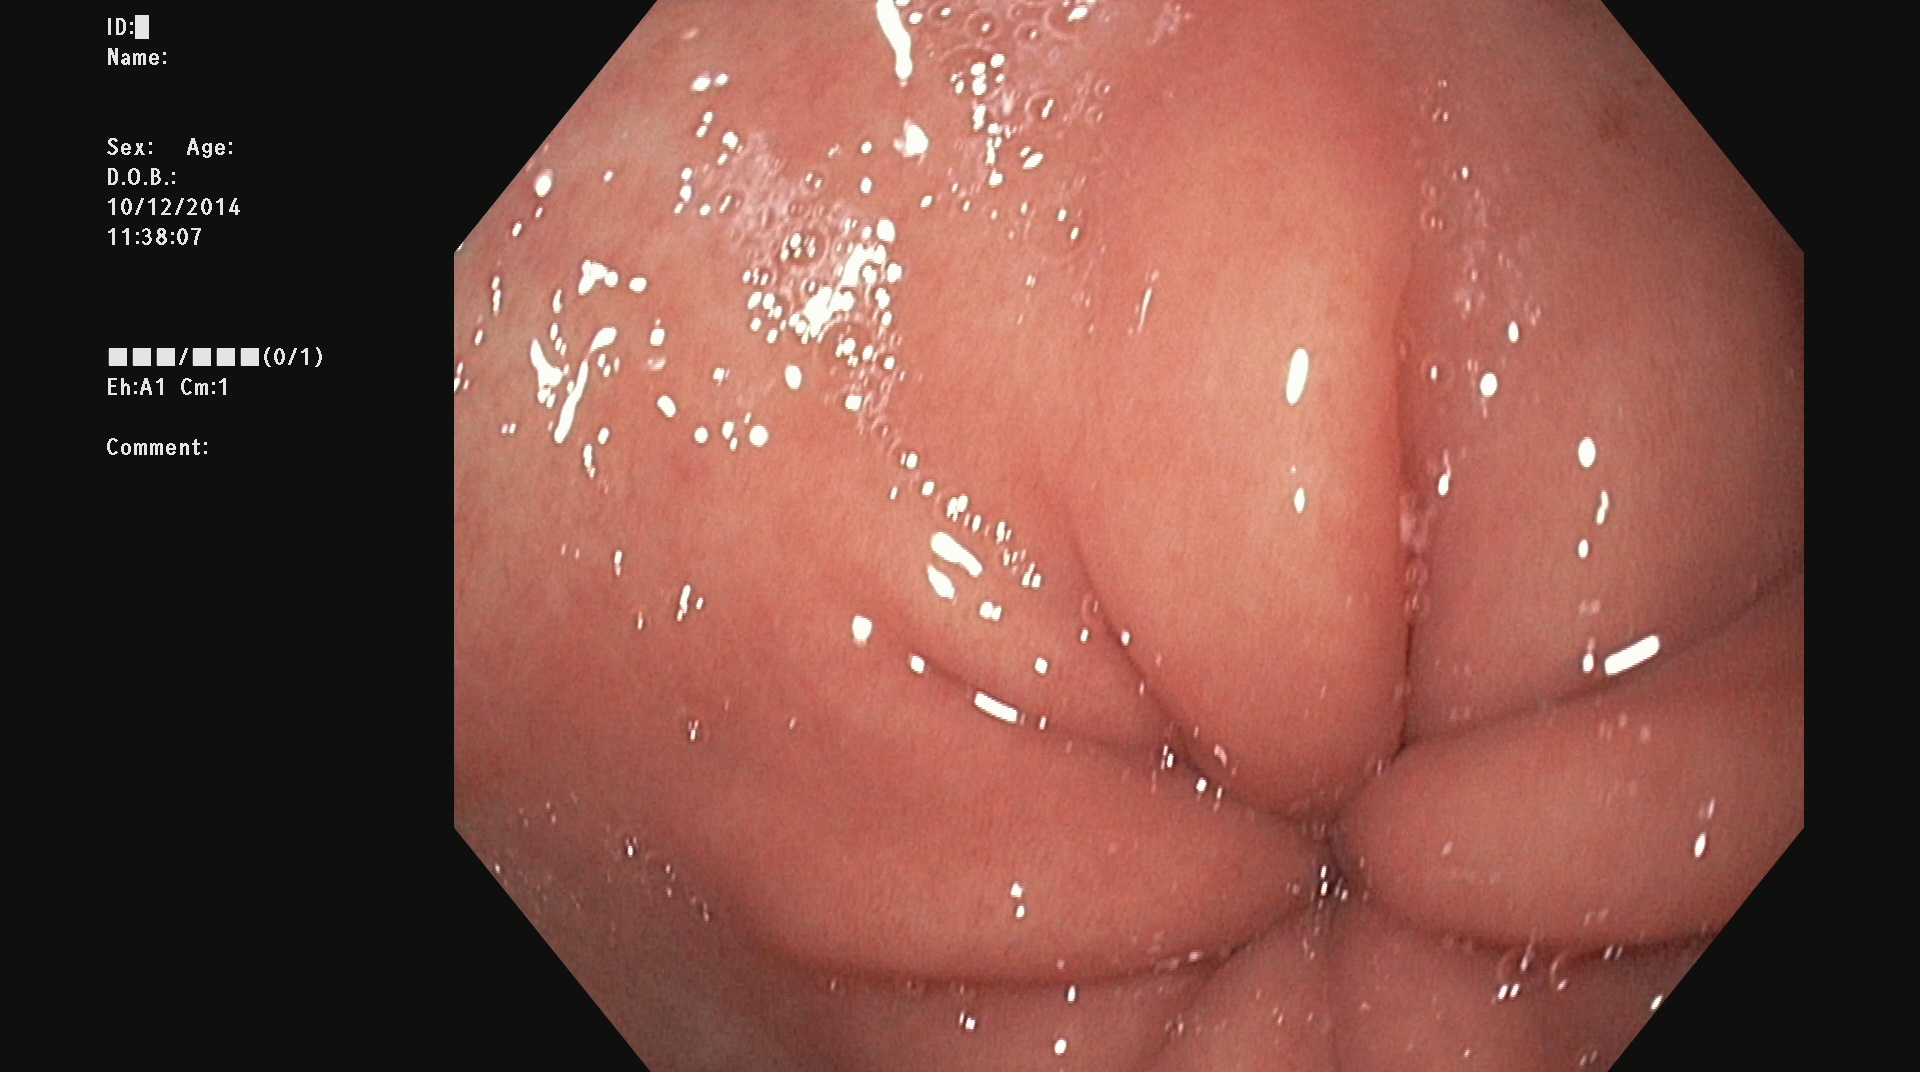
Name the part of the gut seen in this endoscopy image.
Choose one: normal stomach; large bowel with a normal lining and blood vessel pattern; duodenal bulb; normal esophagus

normal stomach